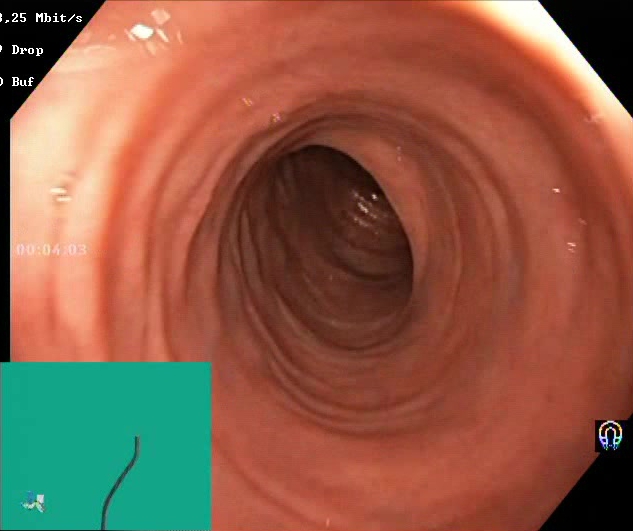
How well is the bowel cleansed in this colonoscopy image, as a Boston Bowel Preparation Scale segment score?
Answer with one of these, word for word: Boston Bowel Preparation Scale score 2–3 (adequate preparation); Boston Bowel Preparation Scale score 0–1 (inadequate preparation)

Boston Bowel Preparation Scale score 2–3 (adequate preparation)